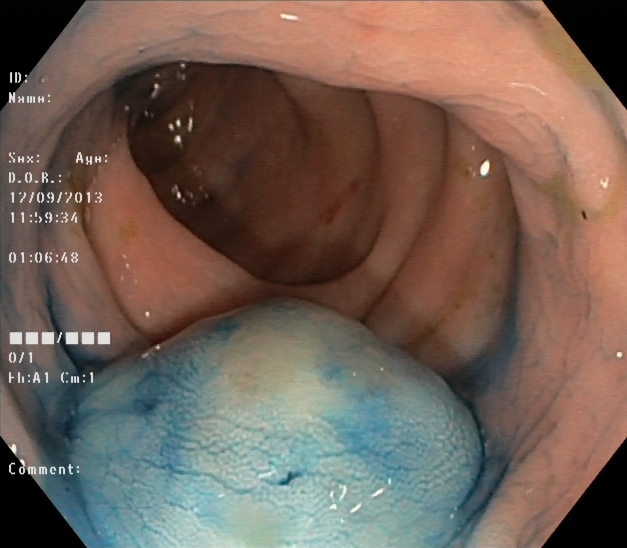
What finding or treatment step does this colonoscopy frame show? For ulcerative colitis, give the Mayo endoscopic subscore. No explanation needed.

dyed and lifted polyp (pre-resection)